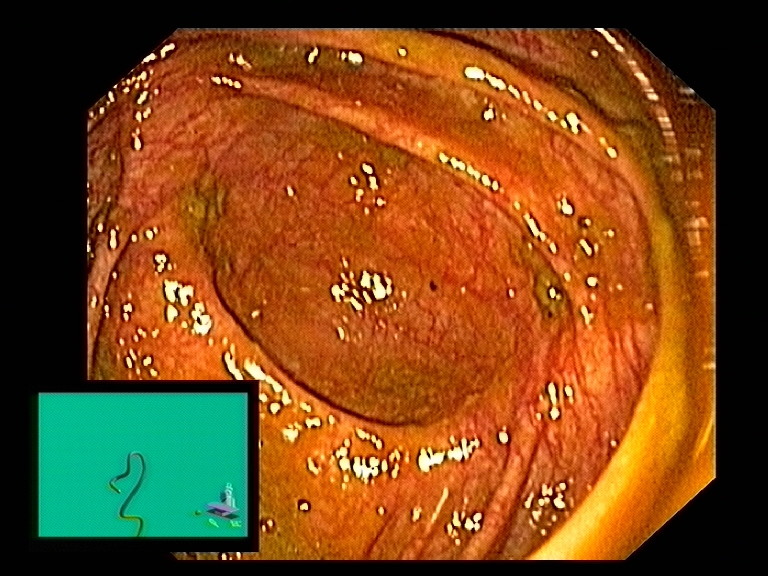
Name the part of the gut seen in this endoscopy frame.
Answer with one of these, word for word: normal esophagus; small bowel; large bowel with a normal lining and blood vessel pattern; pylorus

large bowel with a normal lining and blood vessel pattern